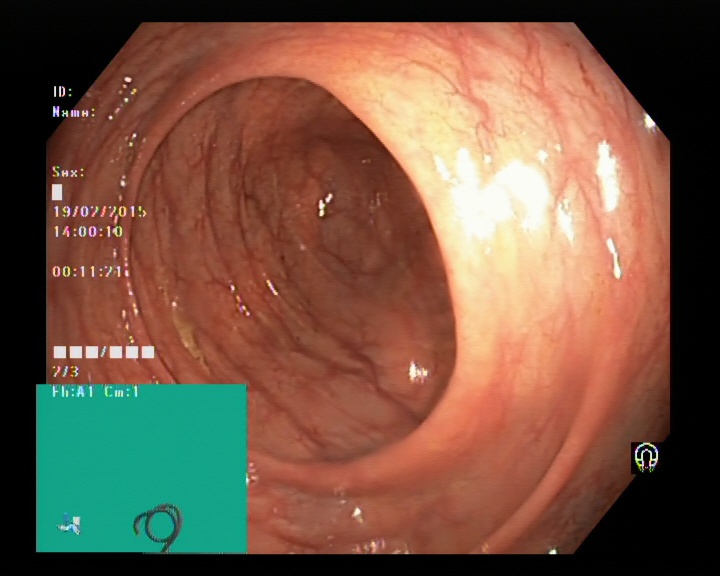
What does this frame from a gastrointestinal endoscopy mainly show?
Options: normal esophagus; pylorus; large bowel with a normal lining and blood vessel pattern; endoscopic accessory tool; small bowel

large bowel with a normal lining and blood vessel pattern